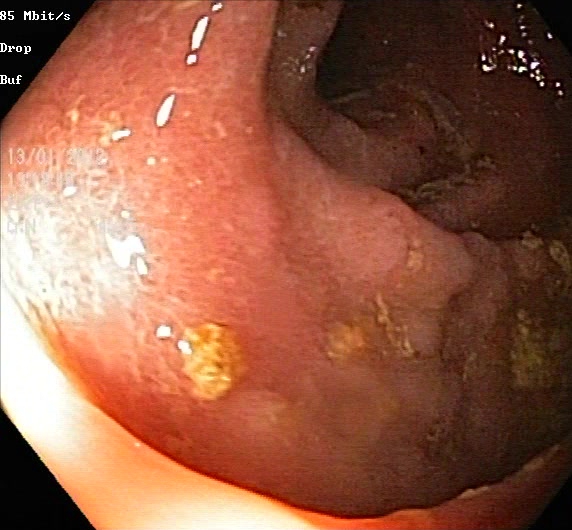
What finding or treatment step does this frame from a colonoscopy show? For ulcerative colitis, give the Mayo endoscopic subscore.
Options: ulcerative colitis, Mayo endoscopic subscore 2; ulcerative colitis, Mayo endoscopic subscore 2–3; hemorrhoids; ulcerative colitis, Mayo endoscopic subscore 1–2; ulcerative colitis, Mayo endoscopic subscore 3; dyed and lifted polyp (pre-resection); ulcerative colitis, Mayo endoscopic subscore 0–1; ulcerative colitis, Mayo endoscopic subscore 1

ulcerative colitis, Mayo endoscopic subscore 2